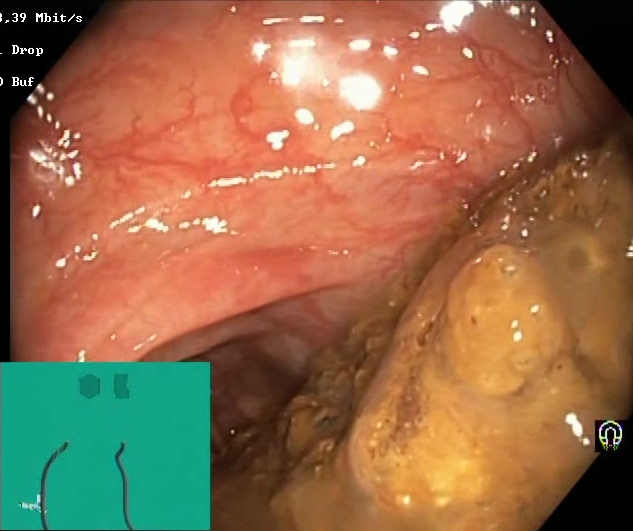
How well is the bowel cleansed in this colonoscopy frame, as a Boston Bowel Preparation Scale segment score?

Boston Bowel Preparation Scale score 0–1 (inadequate preparation)